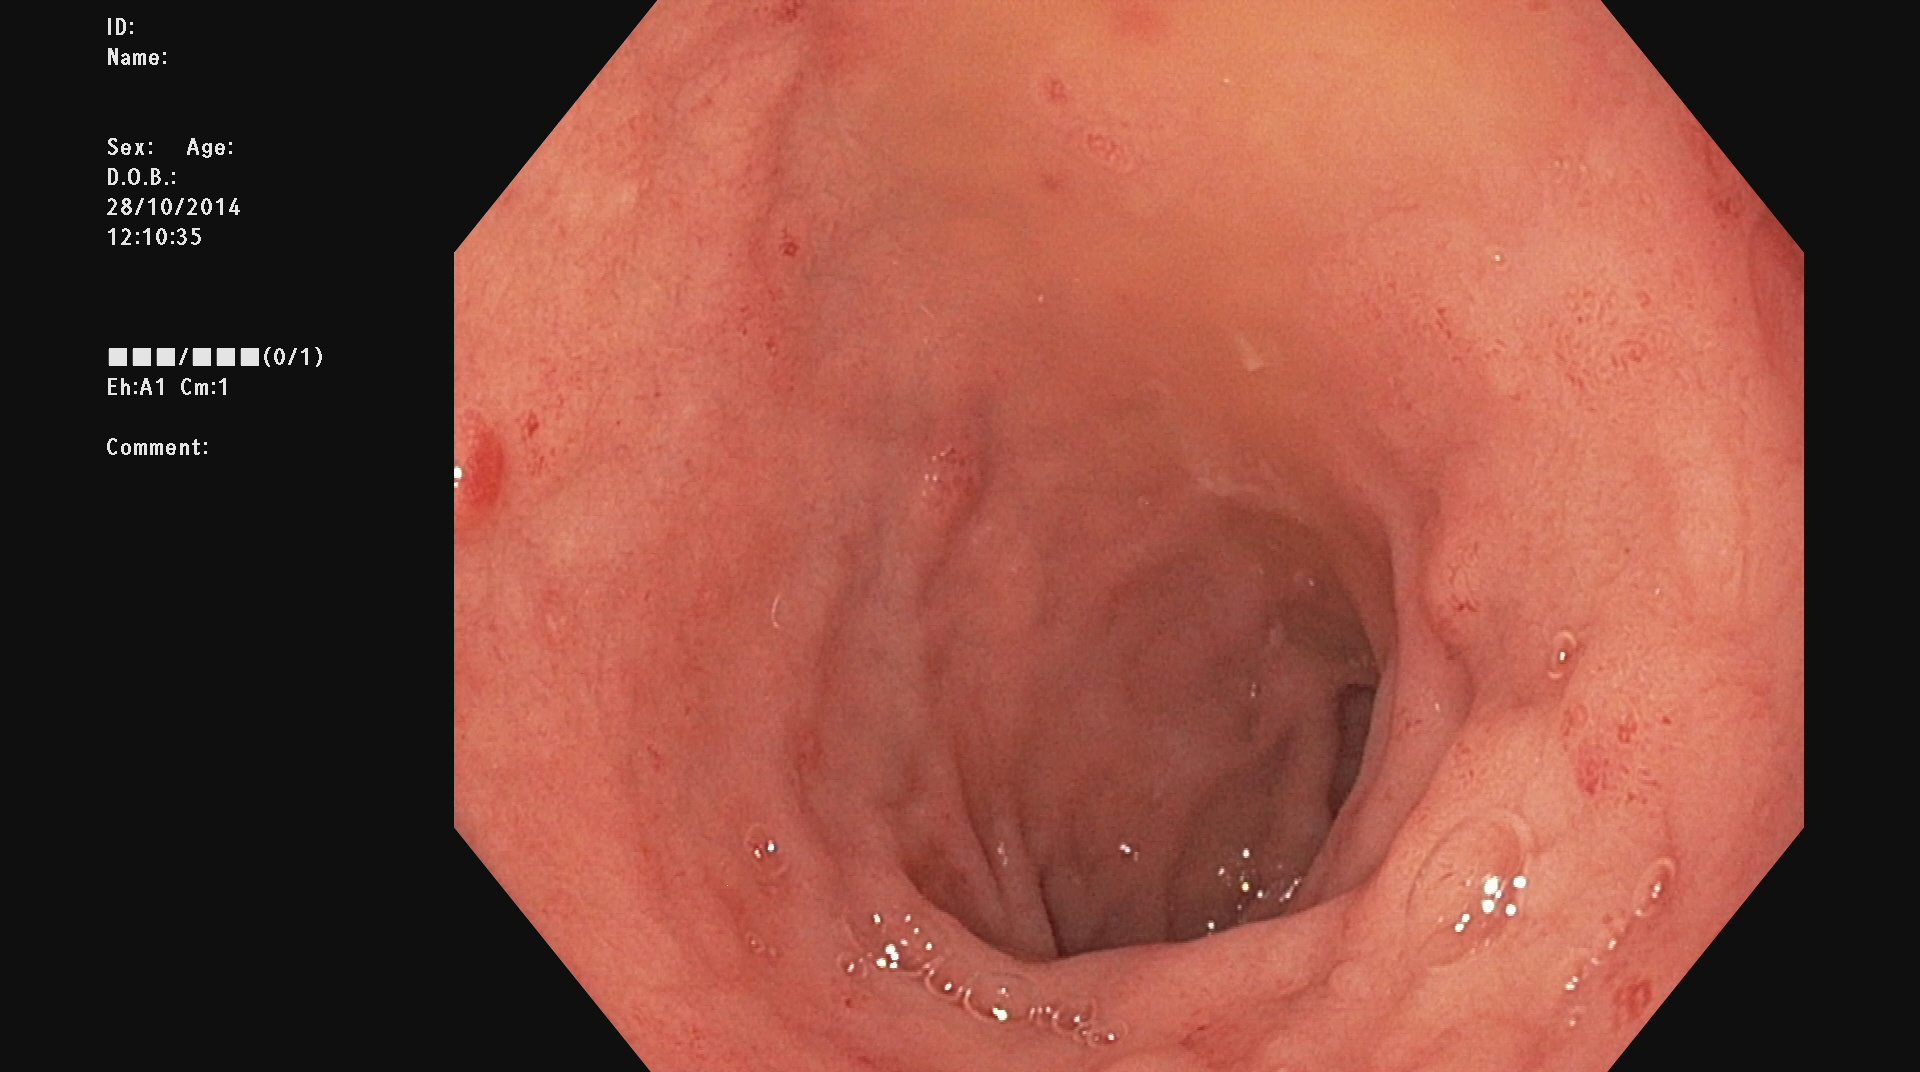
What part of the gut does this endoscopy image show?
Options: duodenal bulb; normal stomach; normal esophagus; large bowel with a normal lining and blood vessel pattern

duodenal bulb